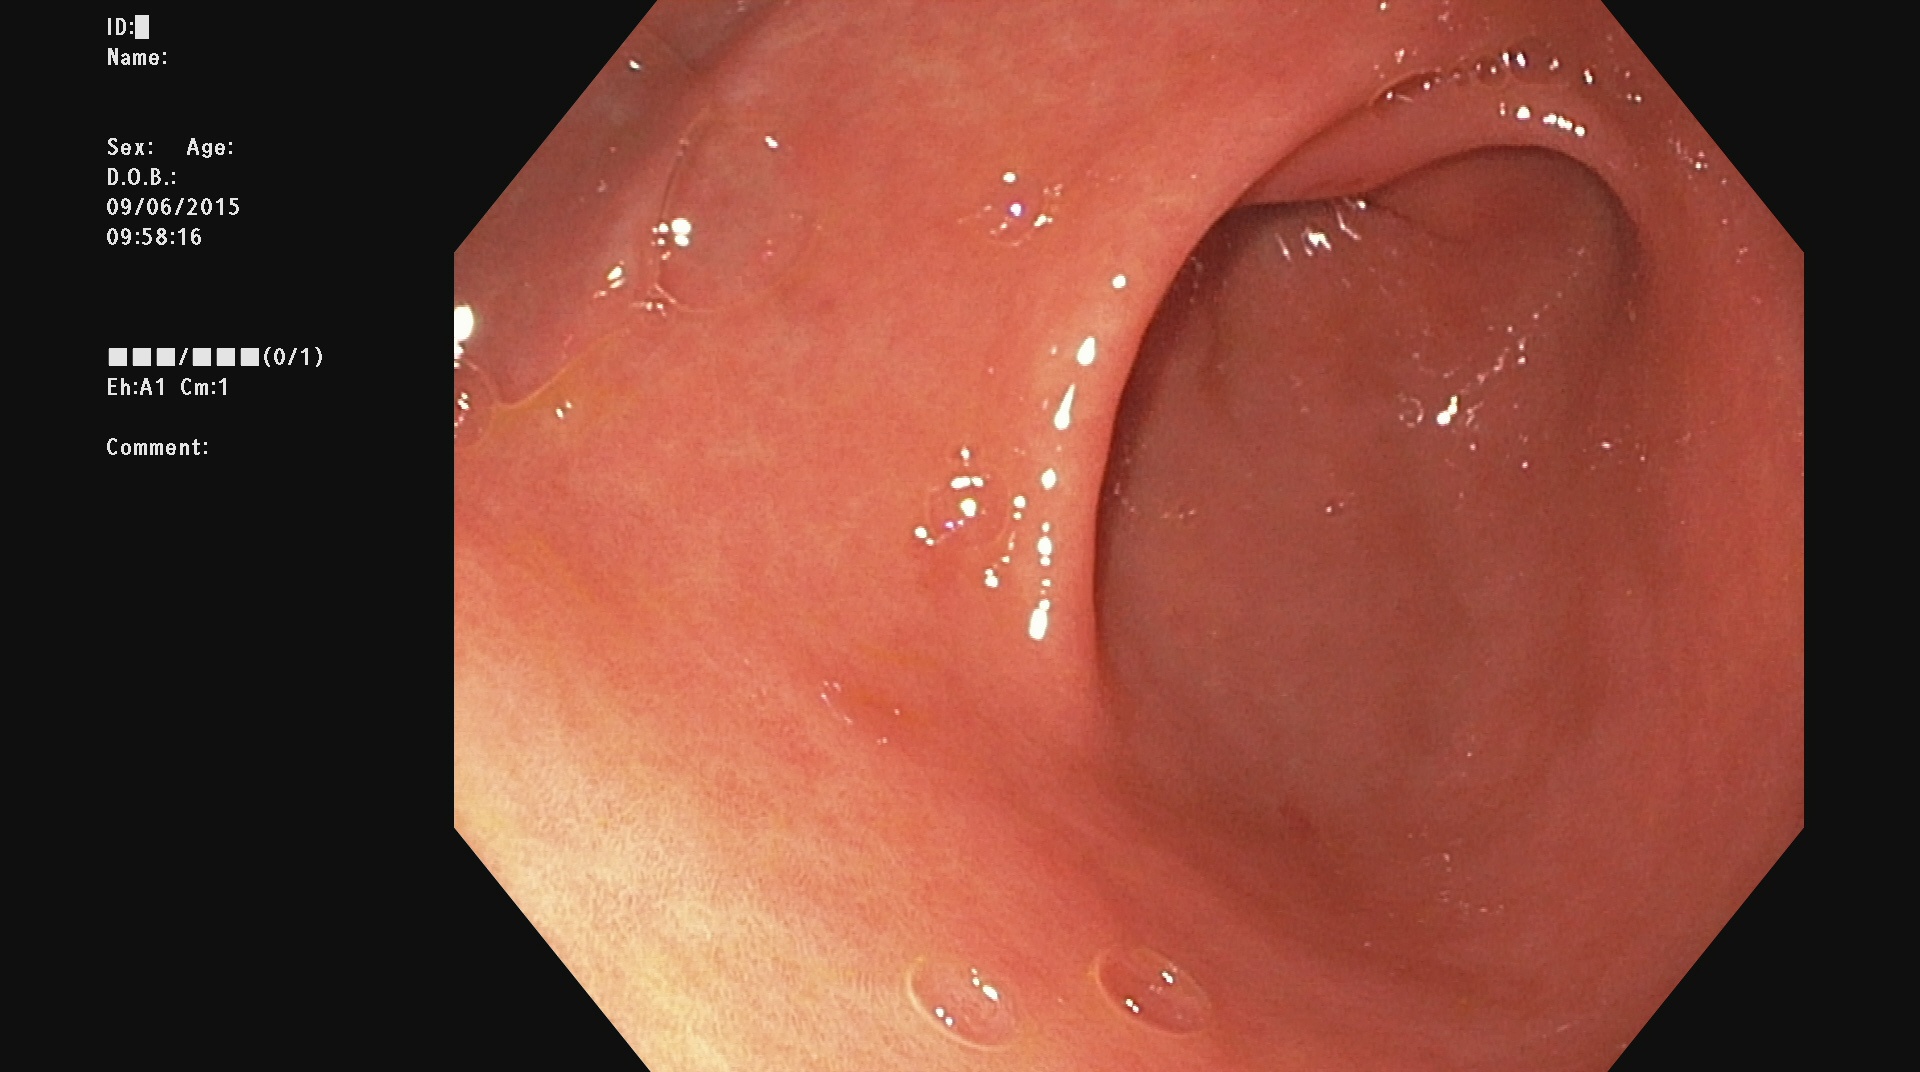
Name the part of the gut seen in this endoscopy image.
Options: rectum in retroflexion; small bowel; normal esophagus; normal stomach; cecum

normal stomach